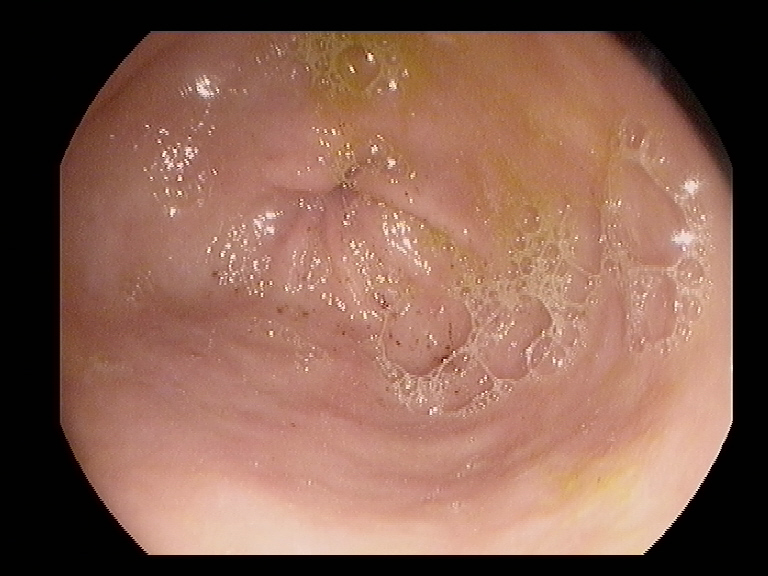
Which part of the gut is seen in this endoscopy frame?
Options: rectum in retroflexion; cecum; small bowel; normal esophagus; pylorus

pylorus